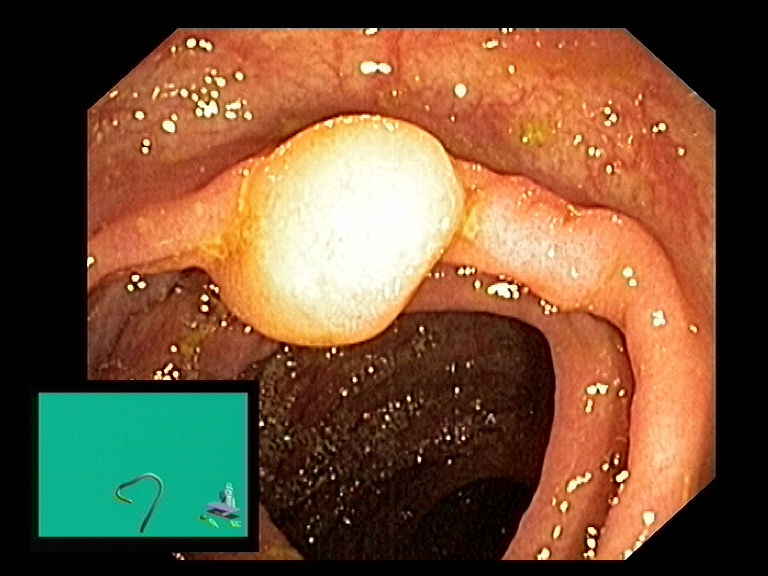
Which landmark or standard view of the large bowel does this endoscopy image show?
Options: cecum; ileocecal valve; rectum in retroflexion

ileocecal valve